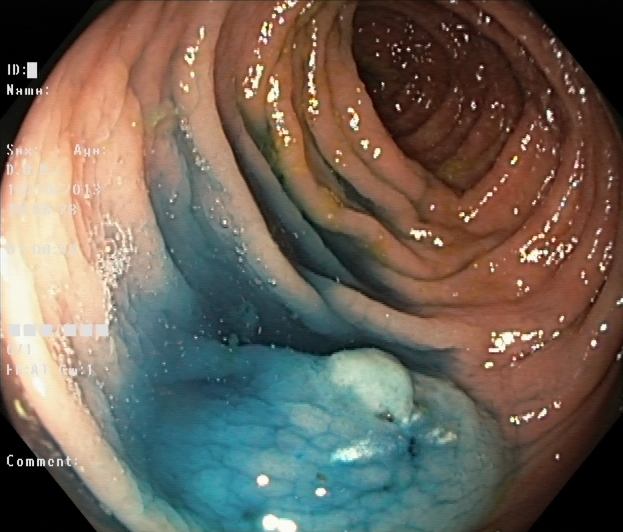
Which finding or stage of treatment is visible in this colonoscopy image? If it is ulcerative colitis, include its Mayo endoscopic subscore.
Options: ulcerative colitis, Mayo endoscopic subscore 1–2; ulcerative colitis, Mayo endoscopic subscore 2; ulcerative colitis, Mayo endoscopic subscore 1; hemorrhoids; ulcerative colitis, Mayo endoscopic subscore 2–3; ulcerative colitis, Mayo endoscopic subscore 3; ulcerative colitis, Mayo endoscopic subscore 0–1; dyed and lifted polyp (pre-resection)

dyed and lifted polyp (pre-resection)